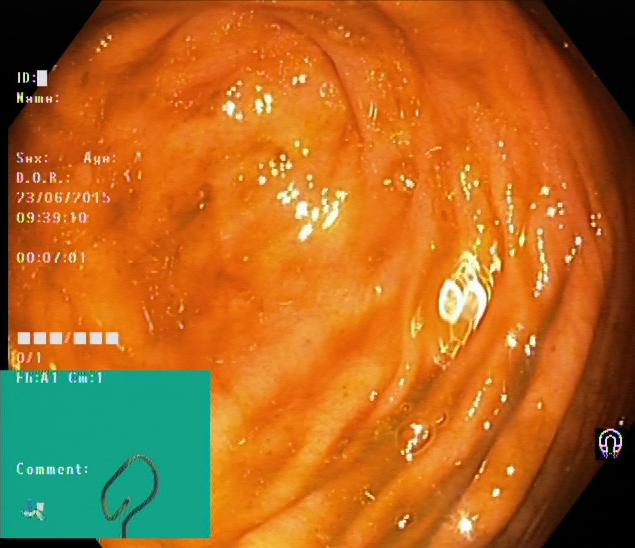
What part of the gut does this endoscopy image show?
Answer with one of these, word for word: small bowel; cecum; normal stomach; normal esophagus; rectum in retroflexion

cecum